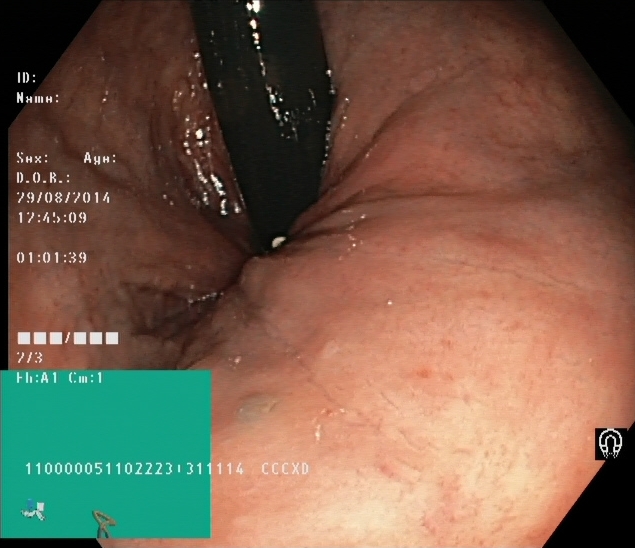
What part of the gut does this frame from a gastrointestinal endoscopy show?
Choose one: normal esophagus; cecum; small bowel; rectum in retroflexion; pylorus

rectum in retroflexion